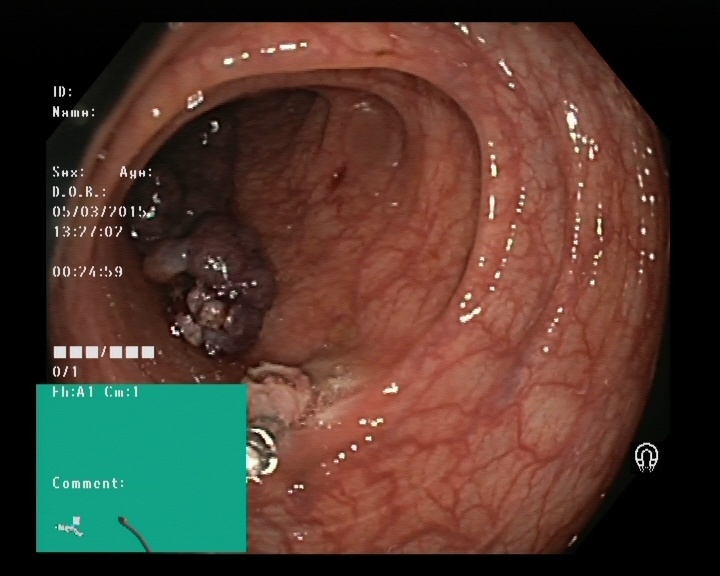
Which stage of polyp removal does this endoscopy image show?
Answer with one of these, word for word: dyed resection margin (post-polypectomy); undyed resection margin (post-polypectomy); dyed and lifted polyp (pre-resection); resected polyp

resected polyp